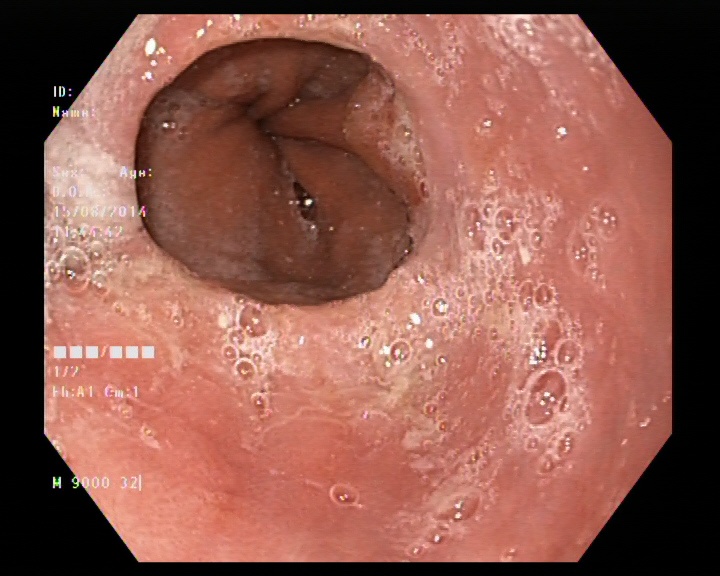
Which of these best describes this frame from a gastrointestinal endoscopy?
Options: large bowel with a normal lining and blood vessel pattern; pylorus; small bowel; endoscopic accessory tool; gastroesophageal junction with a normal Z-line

gastroesophageal junction with a normal Z-line